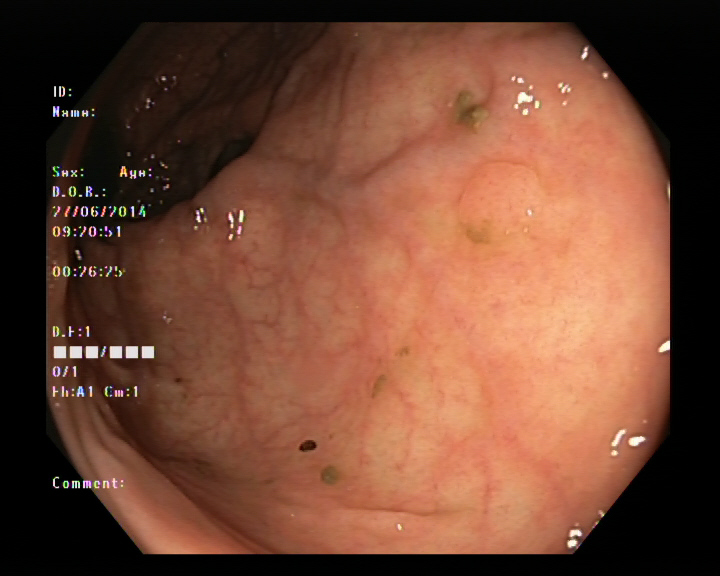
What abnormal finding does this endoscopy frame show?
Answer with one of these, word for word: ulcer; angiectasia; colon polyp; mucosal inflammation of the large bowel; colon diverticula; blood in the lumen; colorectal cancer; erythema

colon polyp